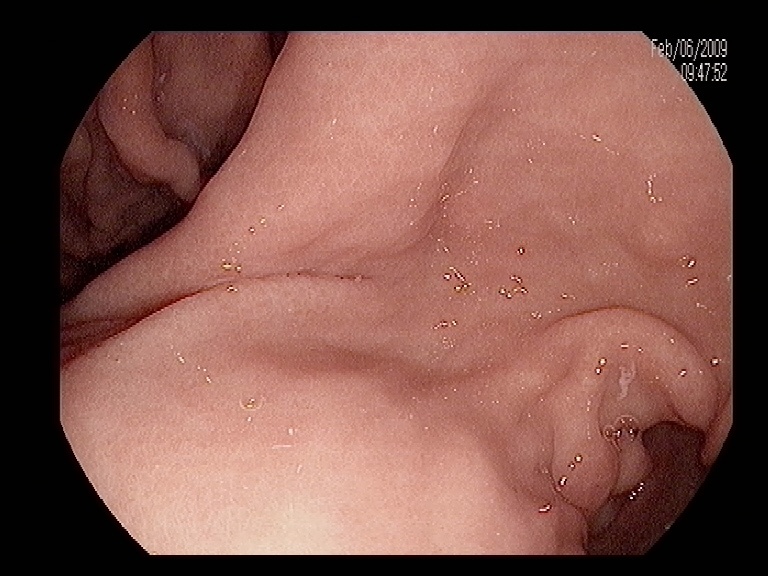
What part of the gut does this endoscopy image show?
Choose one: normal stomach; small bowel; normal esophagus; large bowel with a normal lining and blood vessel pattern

normal stomach